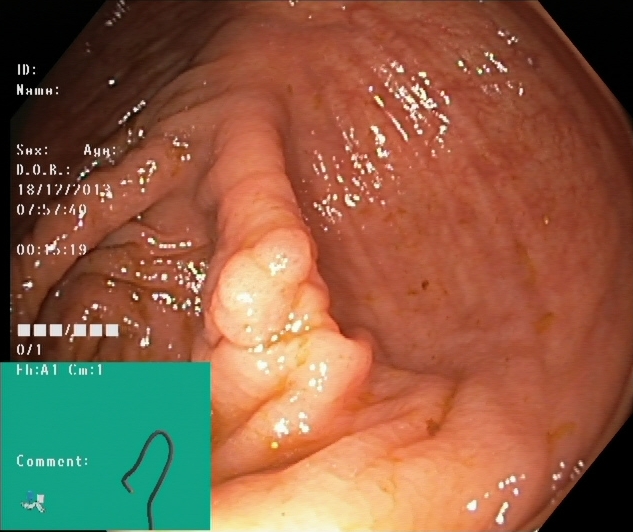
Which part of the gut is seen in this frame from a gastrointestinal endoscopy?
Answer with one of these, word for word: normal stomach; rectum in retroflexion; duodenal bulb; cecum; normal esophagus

cecum